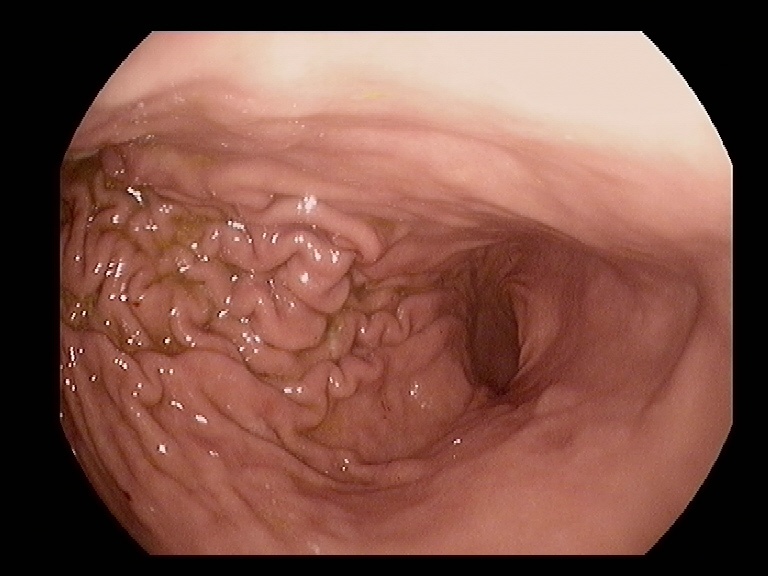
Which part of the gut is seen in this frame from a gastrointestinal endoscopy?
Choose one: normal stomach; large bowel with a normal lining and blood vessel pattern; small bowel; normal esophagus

normal stomach